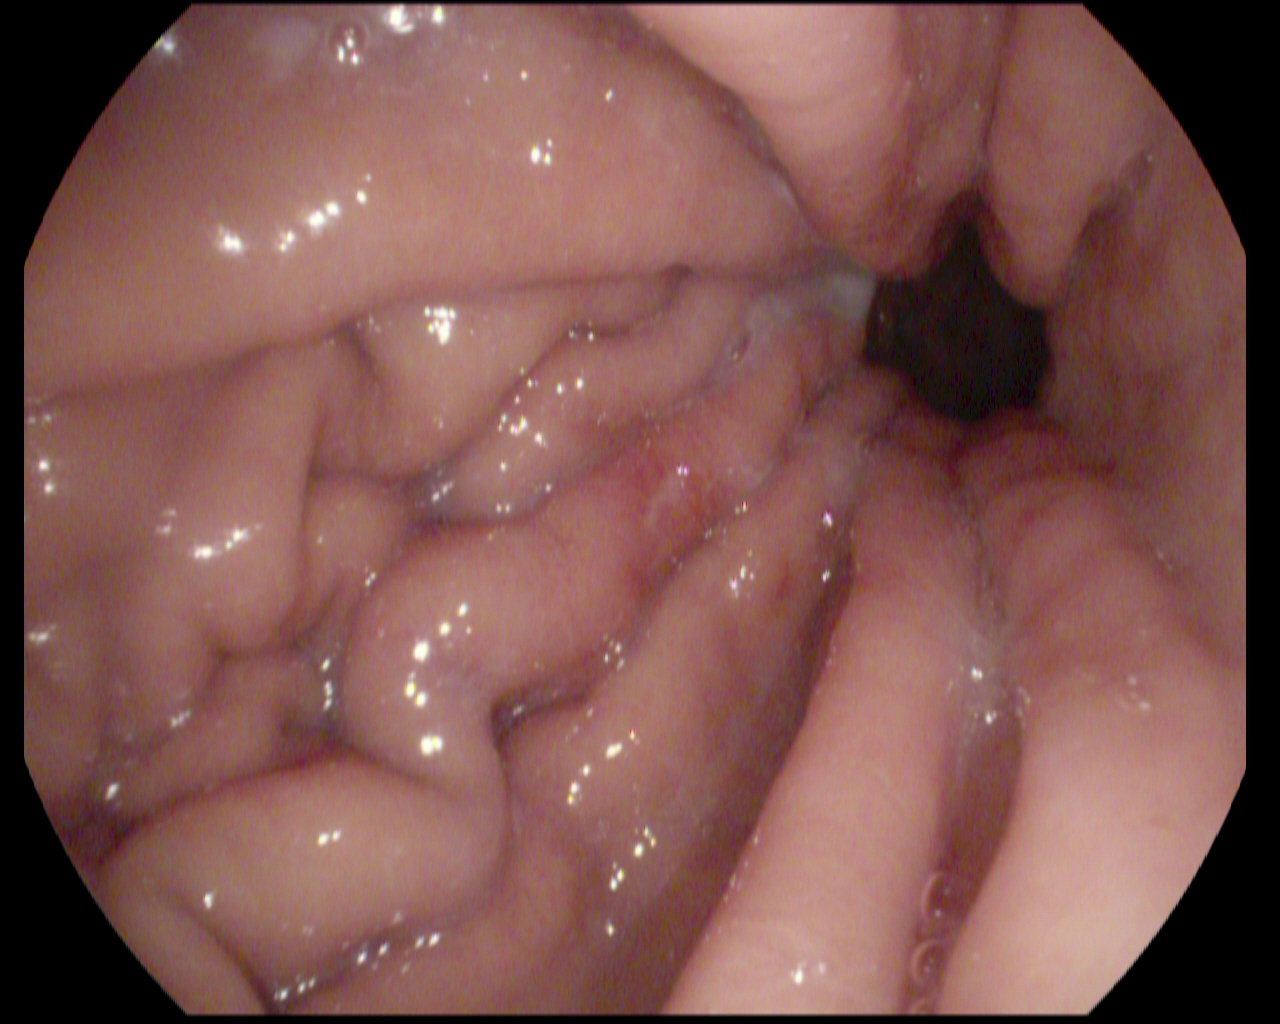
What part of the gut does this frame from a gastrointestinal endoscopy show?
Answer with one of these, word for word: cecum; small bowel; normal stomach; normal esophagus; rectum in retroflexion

normal stomach